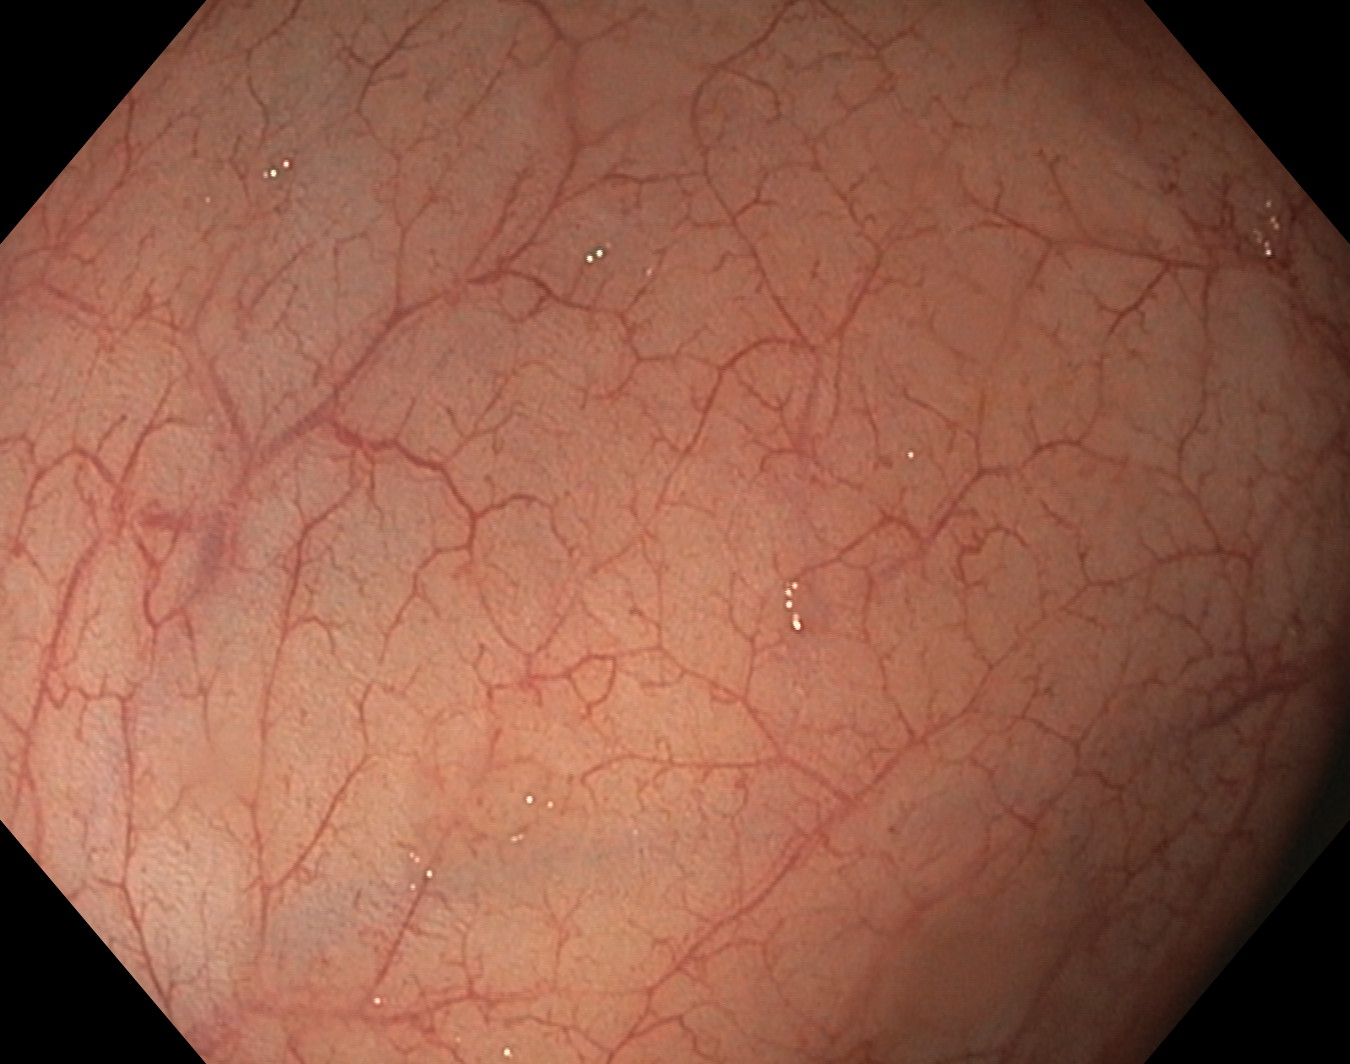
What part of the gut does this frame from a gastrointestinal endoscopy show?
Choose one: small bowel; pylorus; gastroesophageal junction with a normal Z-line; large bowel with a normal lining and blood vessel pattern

large bowel with a normal lining and blood vessel pattern